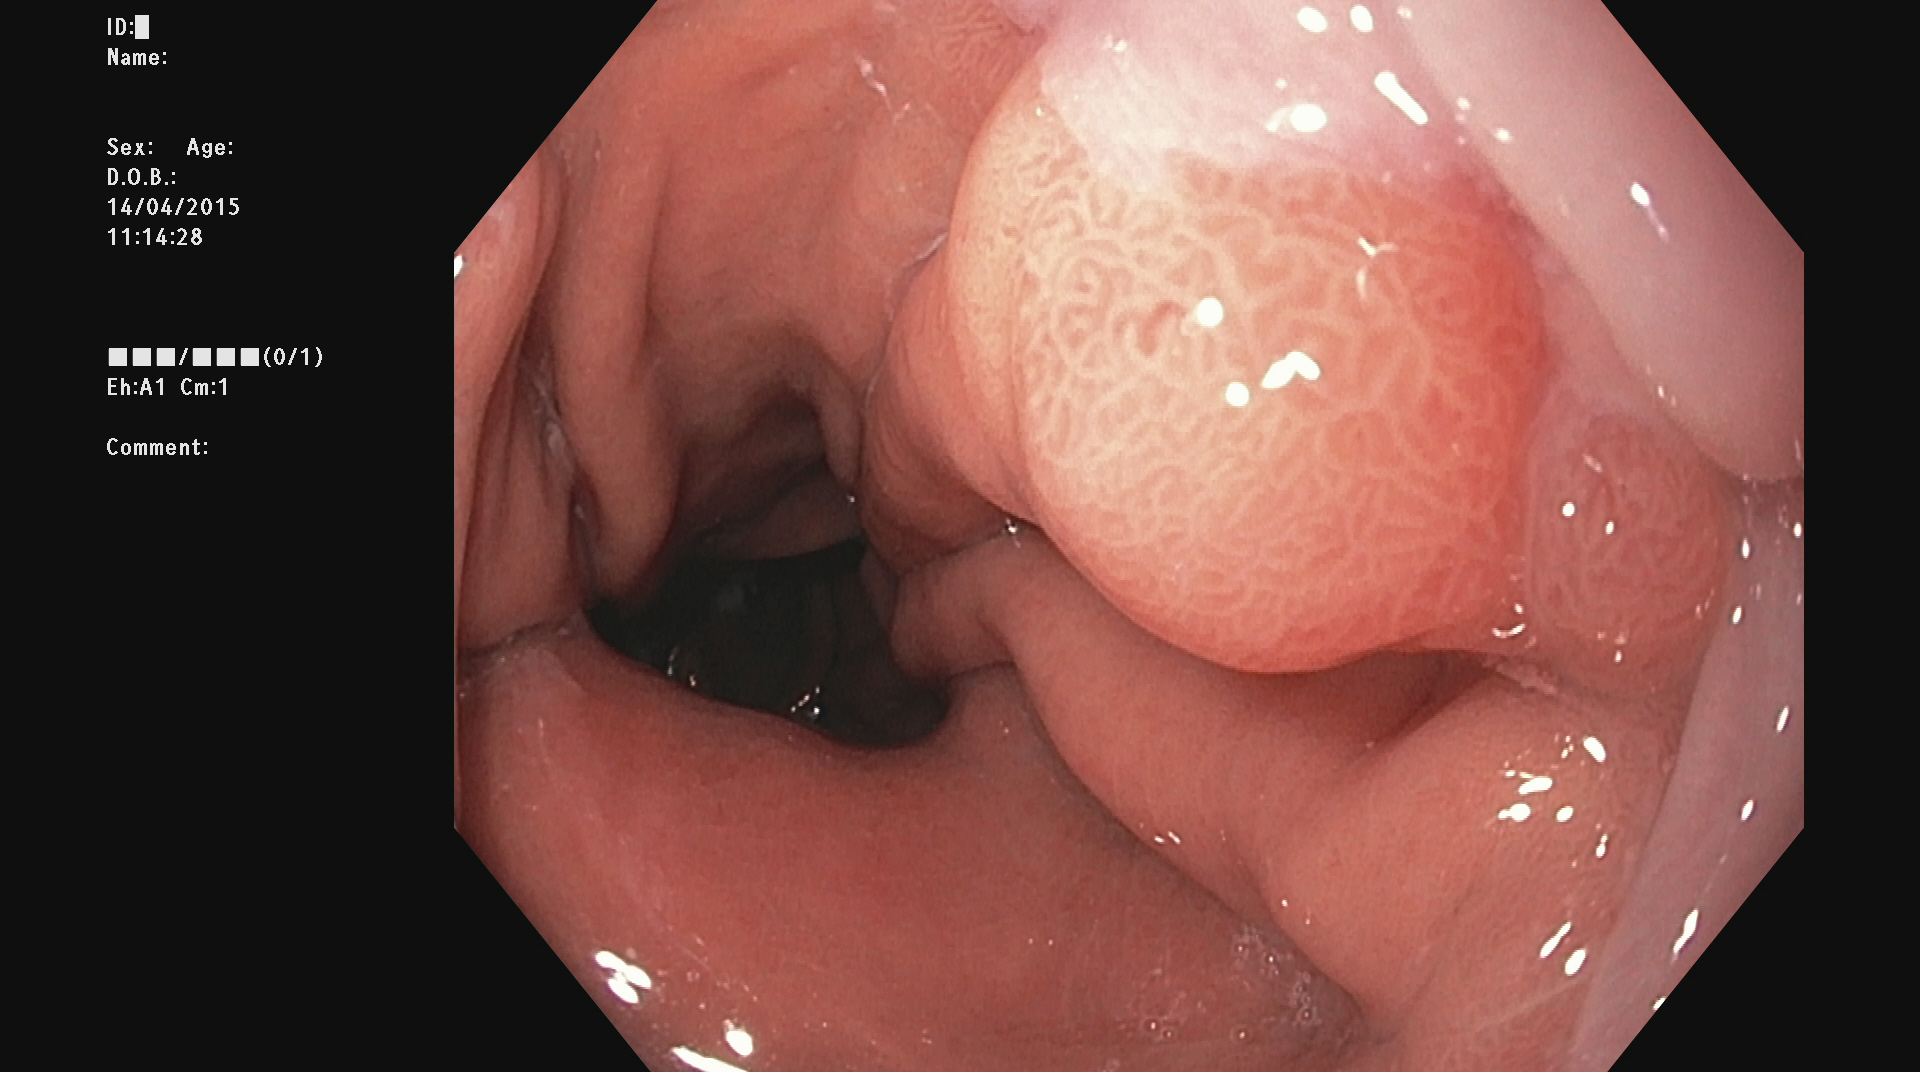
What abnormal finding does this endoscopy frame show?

colon polyp